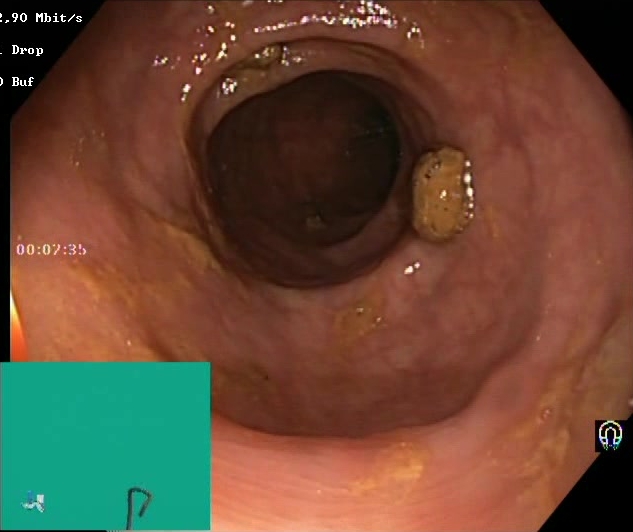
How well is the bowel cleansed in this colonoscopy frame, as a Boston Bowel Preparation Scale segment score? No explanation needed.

Boston Bowel Preparation Scale score 0–1 (inadequate preparation)